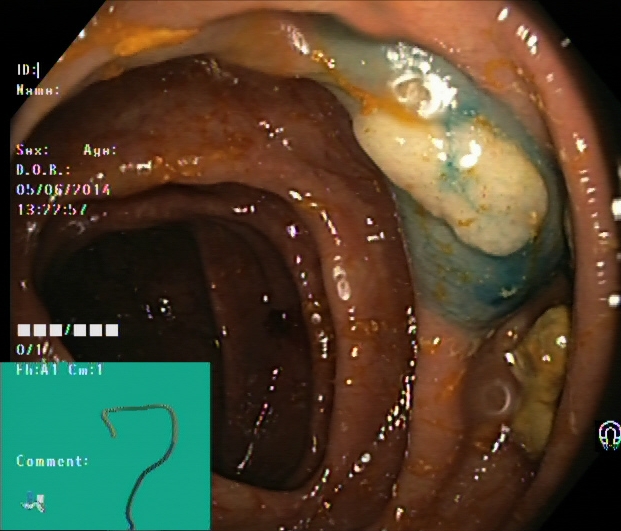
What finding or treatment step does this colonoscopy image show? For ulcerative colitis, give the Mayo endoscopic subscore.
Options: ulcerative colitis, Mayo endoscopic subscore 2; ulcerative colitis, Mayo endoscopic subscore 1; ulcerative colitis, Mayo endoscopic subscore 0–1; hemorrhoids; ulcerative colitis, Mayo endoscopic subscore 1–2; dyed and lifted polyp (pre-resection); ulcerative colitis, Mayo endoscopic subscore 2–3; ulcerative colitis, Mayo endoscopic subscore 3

dyed and lifted polyp (pre-resection)